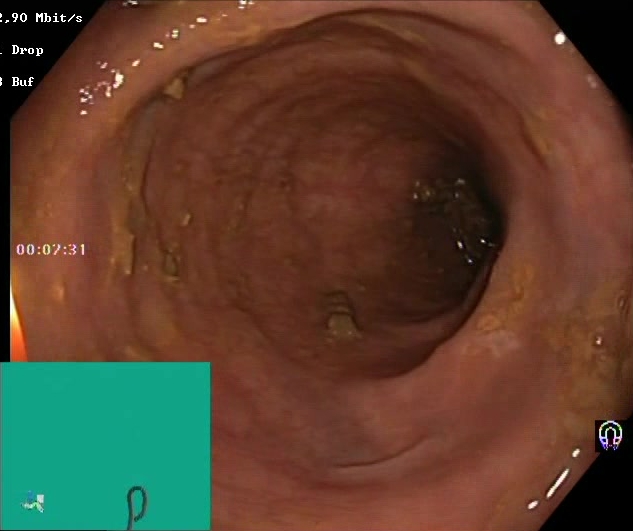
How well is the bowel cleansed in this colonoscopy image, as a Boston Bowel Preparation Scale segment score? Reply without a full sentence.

Boston Bowel Preparation Scale score 0–1 (inadequate preparation)